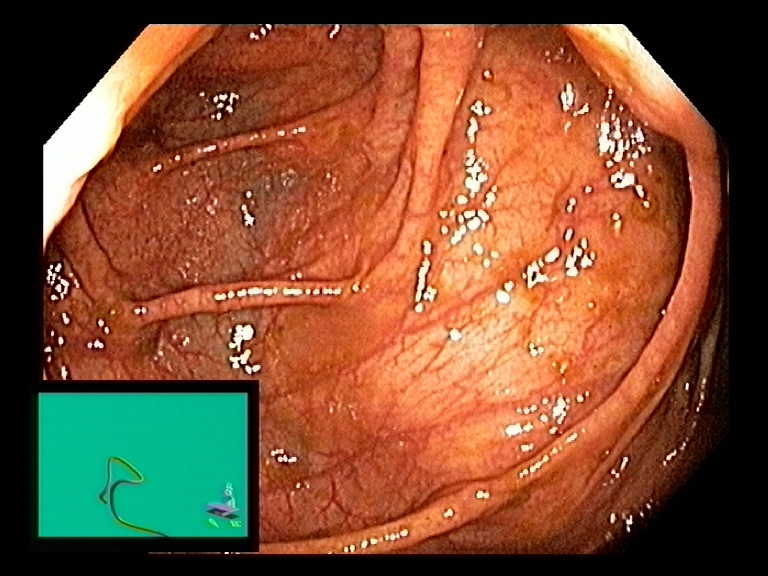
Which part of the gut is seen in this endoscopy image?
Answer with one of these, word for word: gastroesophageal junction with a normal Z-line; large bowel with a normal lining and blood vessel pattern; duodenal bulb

large bowel with a normal lining and blood vessel pattern